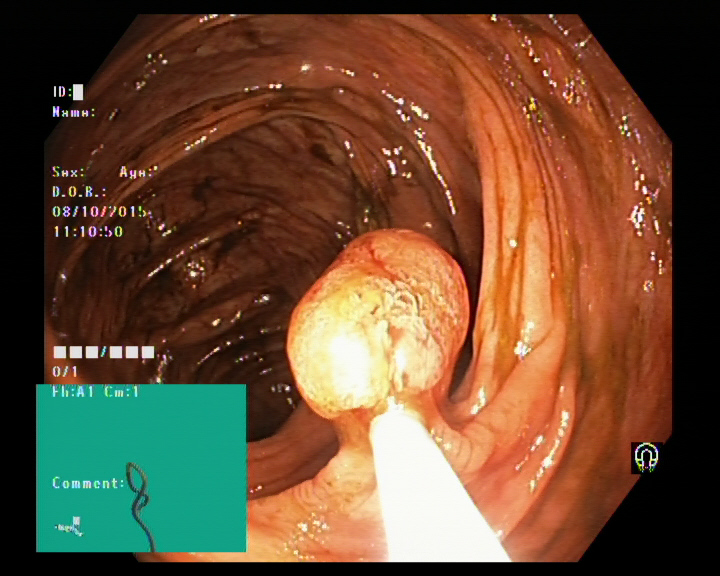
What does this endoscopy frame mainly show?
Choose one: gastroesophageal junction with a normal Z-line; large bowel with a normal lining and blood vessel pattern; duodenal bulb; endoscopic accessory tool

endoscopic accessory tool